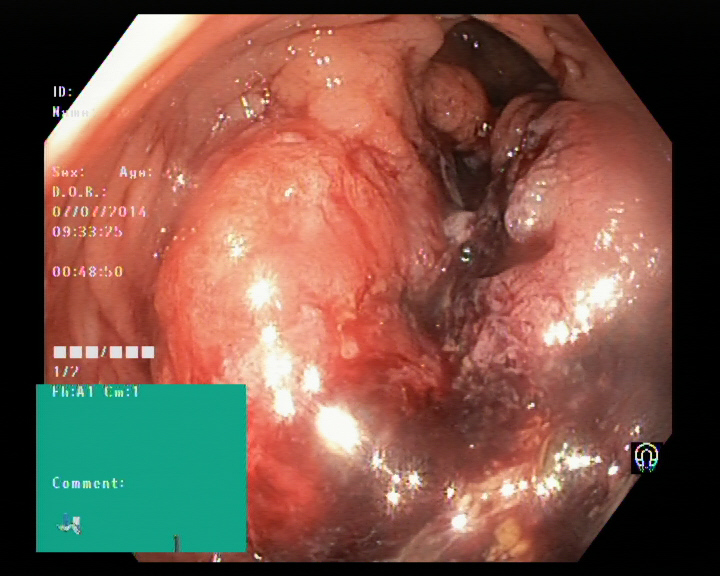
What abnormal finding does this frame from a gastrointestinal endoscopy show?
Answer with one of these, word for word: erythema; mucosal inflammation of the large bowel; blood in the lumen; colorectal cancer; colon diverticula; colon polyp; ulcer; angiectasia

colorectal cancer